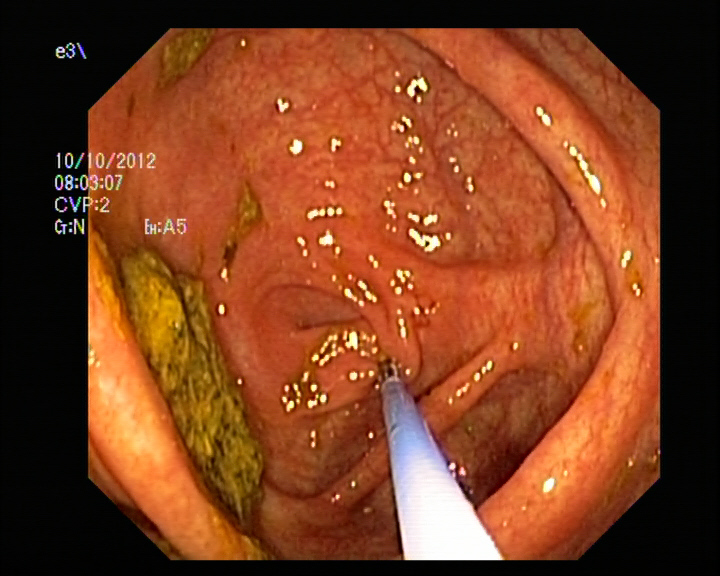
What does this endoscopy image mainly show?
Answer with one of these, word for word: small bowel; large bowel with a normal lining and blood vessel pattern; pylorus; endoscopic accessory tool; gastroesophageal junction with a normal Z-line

endoscopic accessory tool